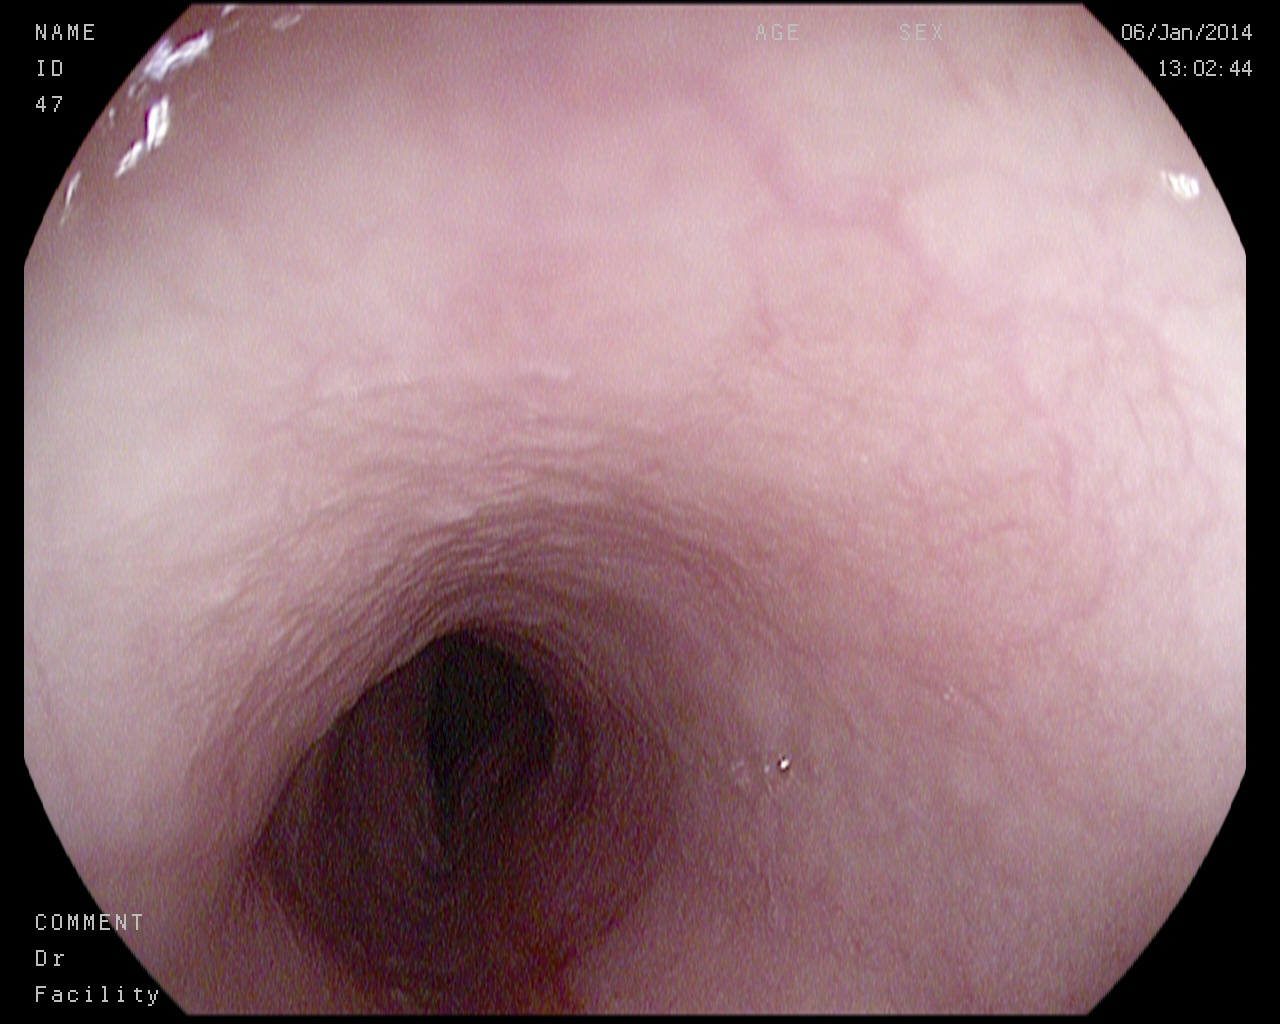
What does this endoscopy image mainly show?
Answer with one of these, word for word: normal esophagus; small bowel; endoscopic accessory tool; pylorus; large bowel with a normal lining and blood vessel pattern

normal esophagus